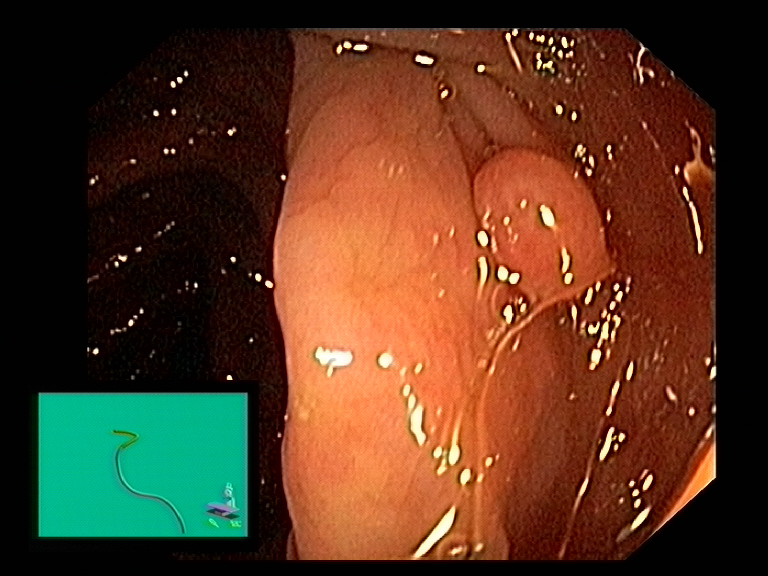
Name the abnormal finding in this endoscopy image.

colon polyp